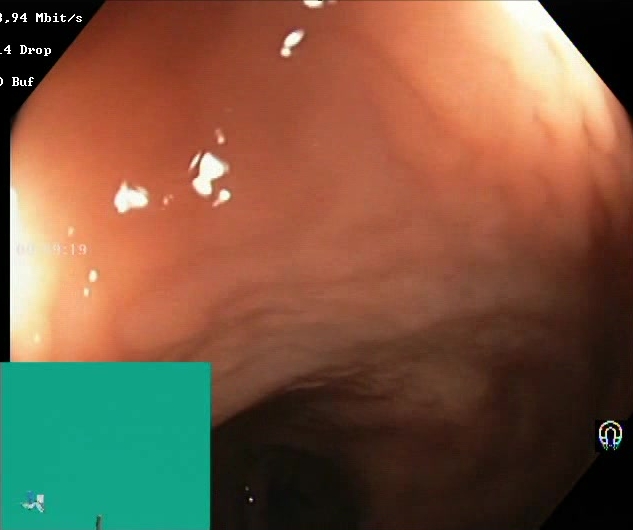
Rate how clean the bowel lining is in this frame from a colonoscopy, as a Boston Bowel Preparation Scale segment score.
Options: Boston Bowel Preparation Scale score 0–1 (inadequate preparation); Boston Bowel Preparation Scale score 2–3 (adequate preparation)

Boston Bowel Preparation Scale score 2–3 (adequate preparation)